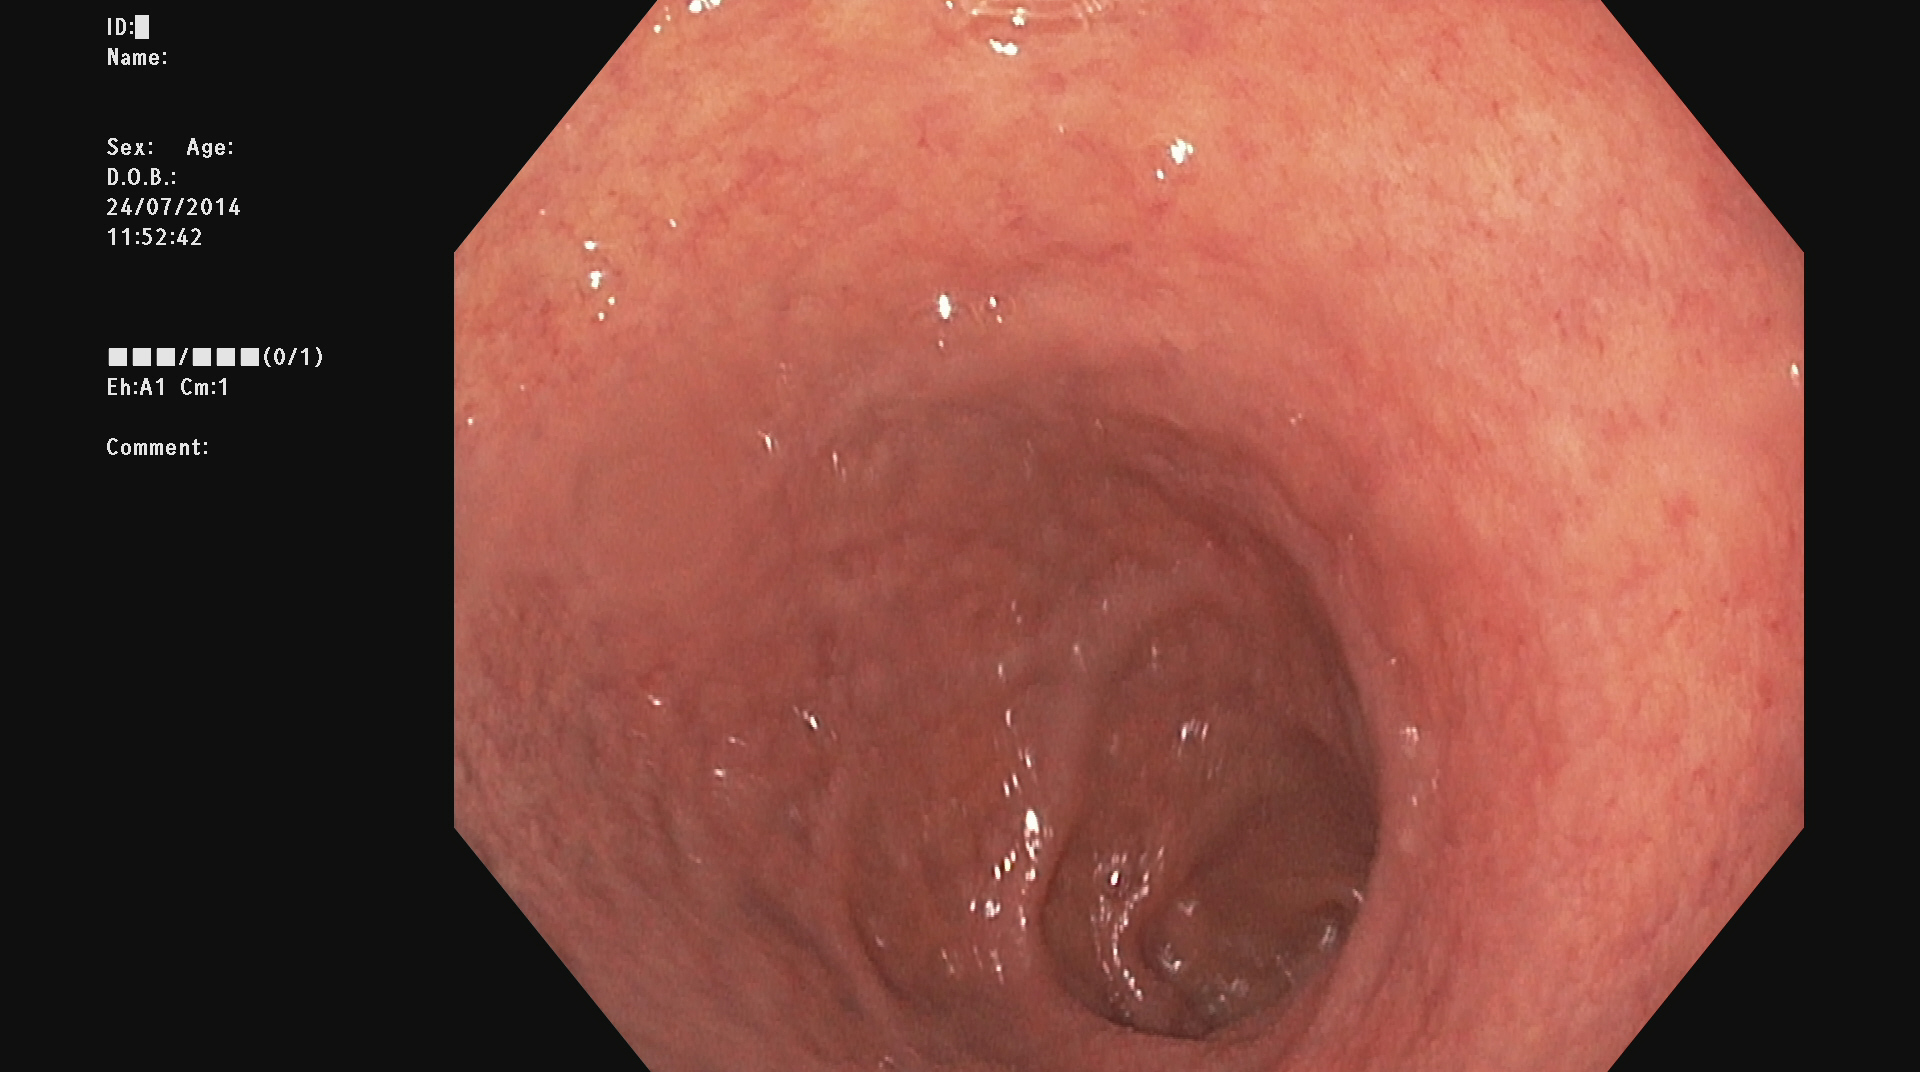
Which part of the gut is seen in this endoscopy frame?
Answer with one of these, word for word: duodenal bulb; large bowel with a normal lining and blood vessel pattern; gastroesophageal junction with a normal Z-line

duodenal bulb